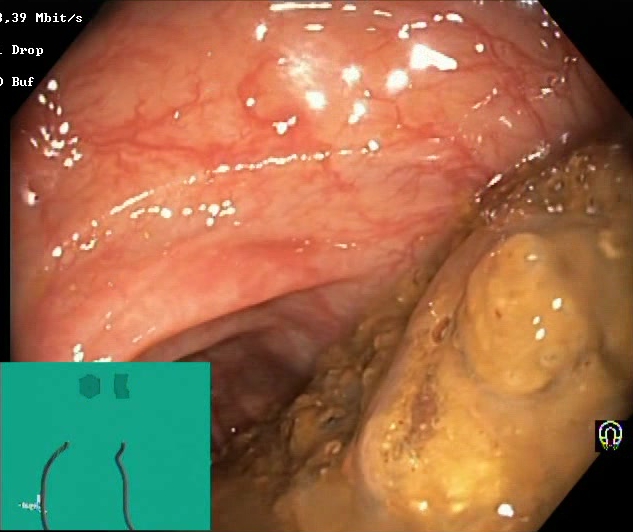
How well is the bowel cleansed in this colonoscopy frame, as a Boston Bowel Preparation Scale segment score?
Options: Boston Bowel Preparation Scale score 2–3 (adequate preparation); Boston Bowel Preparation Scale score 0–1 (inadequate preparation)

Boston Bowel Preparation Scale score 0–1 (inadequate preparation)